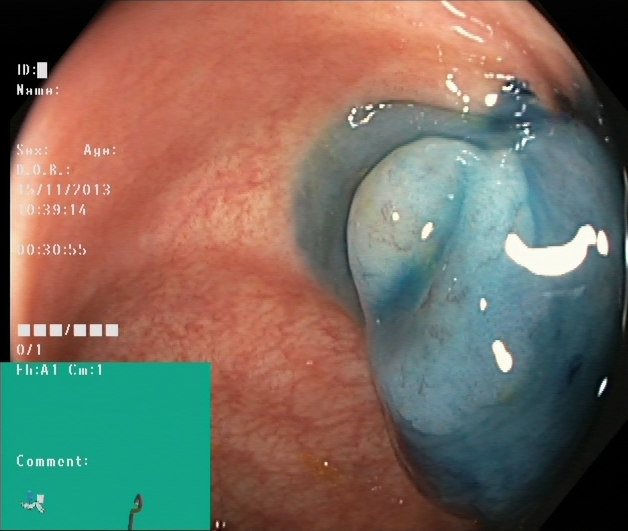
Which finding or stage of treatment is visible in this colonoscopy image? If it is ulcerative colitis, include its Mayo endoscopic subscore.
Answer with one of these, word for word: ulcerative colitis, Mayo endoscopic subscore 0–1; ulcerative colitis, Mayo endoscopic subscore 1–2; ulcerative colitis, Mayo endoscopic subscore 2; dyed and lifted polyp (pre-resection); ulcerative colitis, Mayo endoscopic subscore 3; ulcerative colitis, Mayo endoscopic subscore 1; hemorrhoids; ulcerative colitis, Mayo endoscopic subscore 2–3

dyed and lifted polyp (pre-resection)